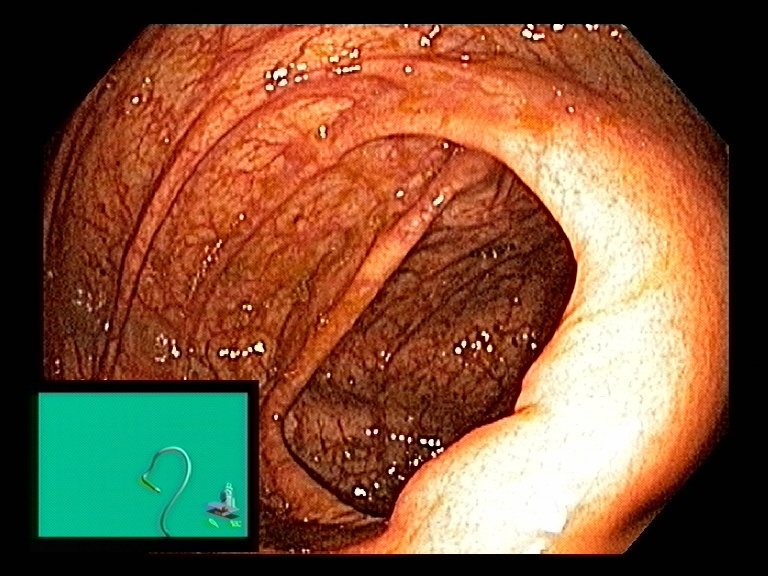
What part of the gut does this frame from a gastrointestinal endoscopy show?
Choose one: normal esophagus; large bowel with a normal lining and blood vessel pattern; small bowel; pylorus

large bowel with a normal lining and blood vessel pattern